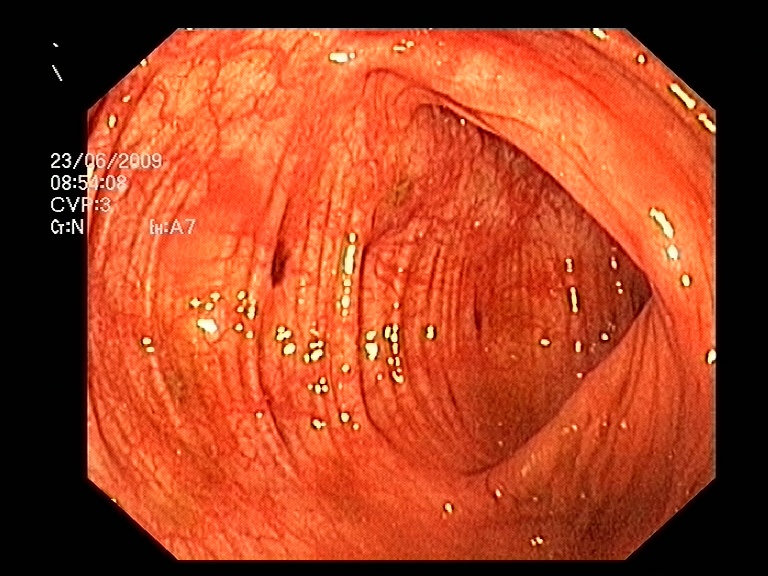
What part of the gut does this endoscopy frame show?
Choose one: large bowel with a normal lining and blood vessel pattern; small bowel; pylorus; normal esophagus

large bowel with a normal lining and blood vessel pattern